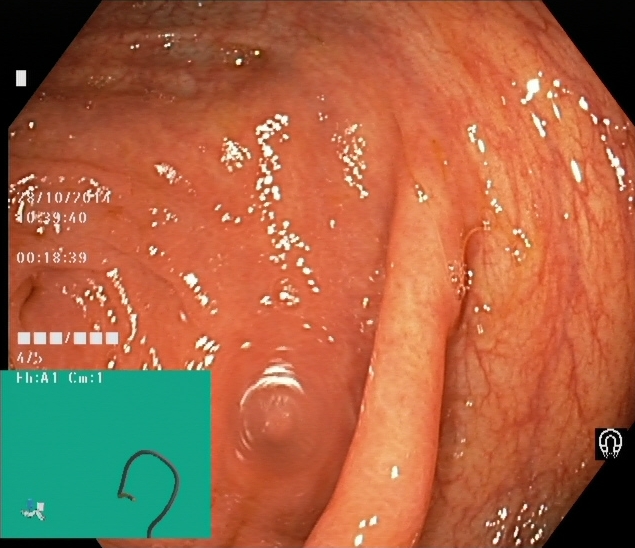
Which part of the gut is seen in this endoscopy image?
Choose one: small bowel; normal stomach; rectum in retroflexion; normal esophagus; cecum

cecum